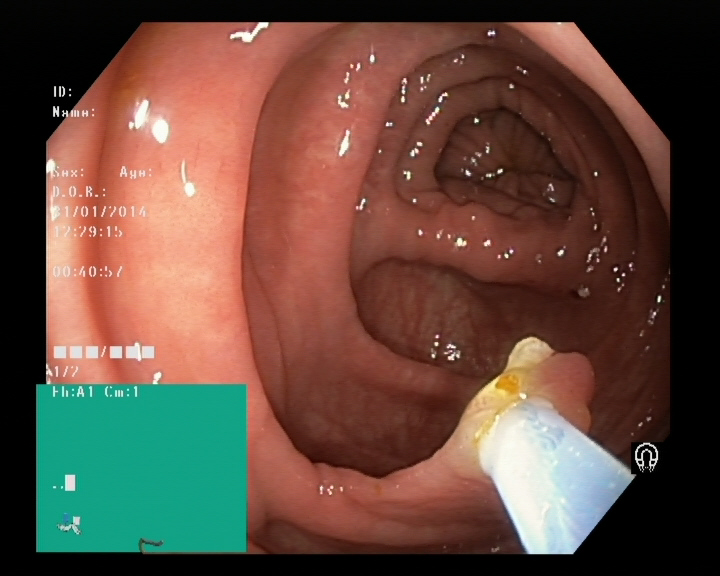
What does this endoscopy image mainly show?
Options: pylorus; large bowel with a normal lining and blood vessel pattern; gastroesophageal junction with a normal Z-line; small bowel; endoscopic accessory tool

endoscopic accessory tool